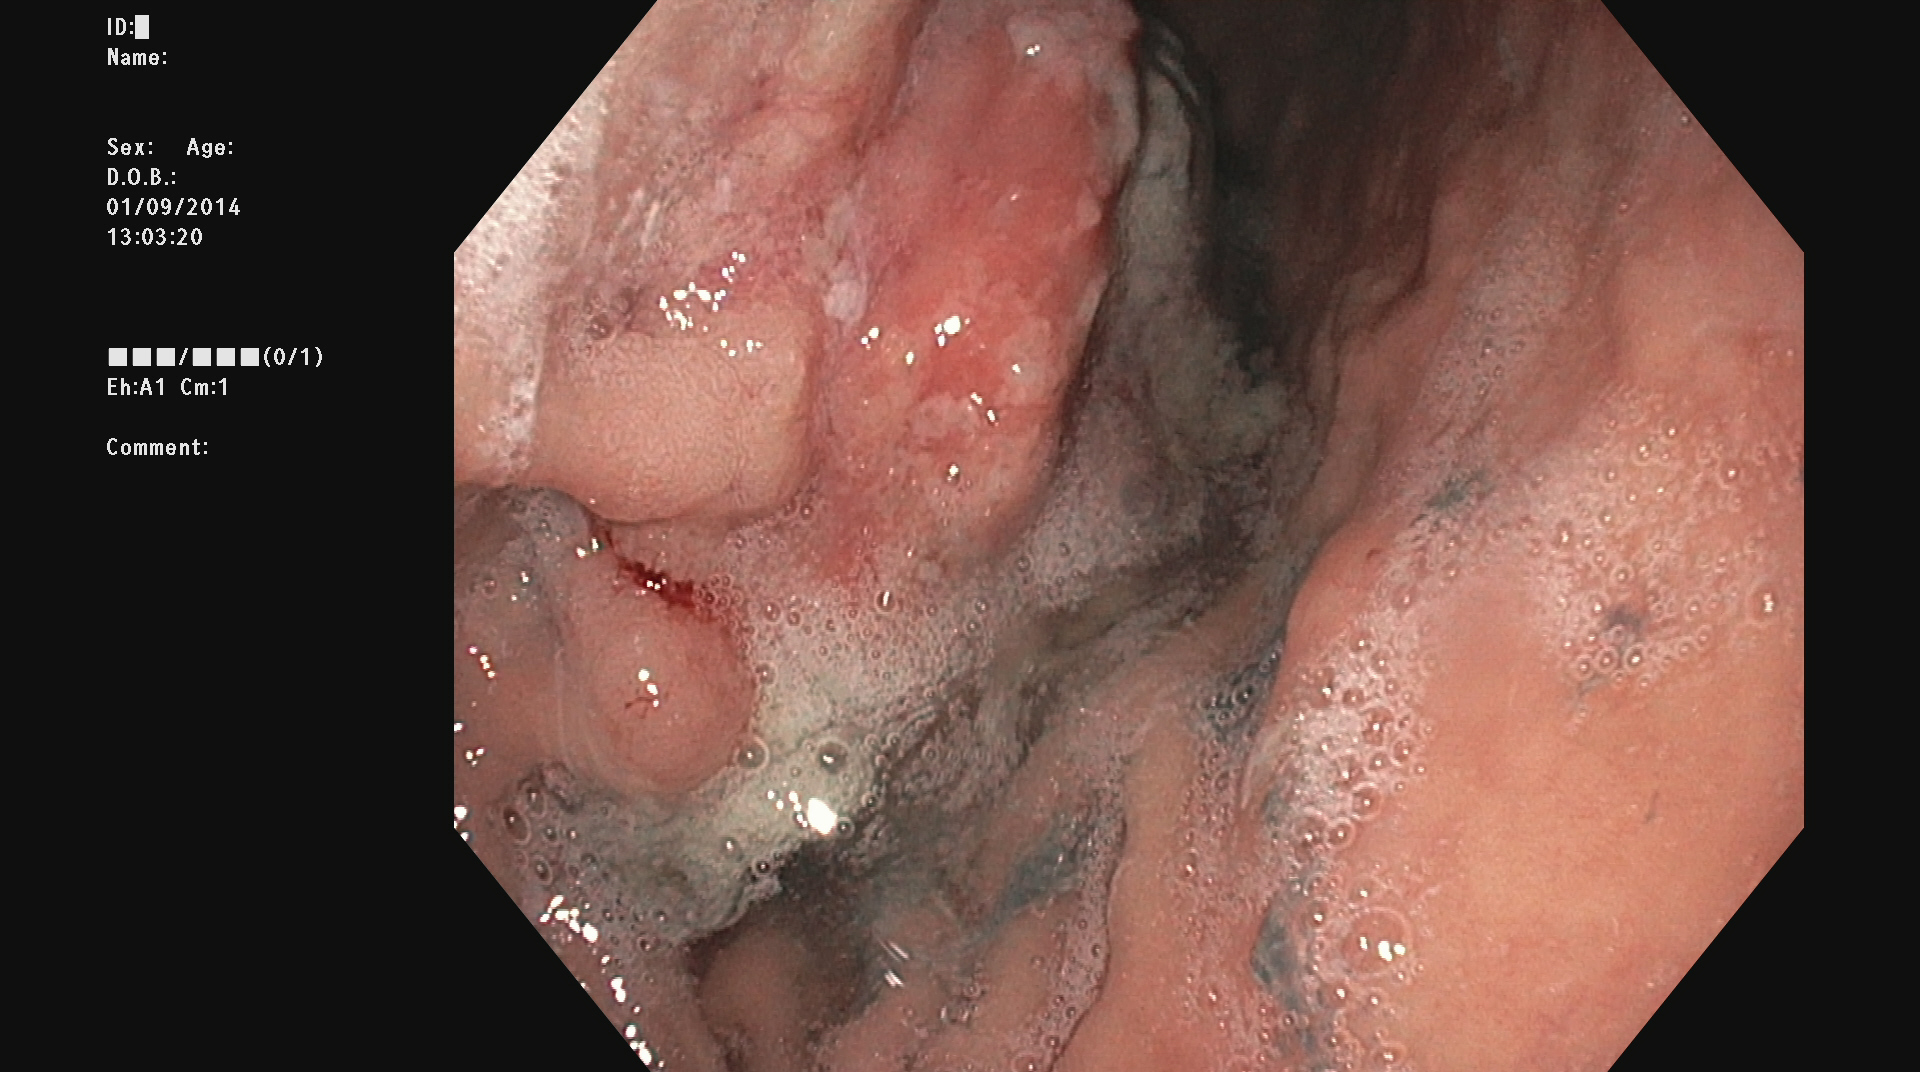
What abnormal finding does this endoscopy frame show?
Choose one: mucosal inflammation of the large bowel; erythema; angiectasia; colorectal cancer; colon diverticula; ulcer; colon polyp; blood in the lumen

colorectal cancer